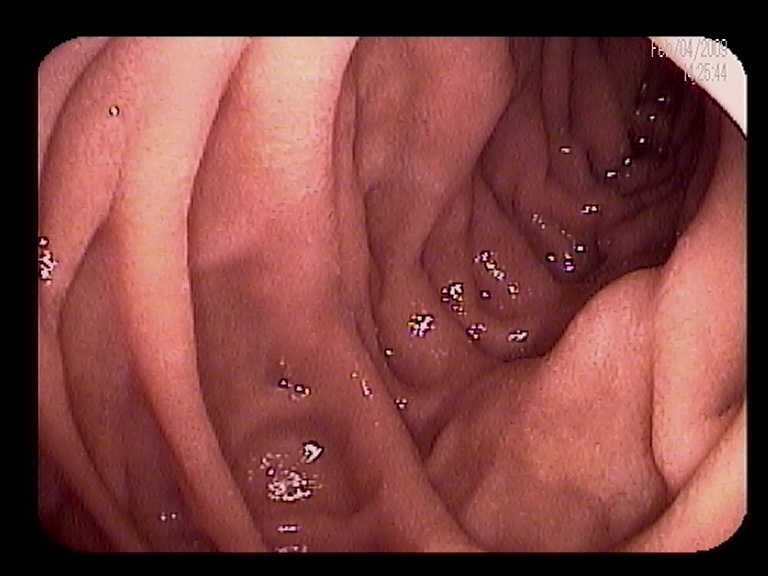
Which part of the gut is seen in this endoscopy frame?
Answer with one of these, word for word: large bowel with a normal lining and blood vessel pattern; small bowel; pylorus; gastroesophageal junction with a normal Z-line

small bowel